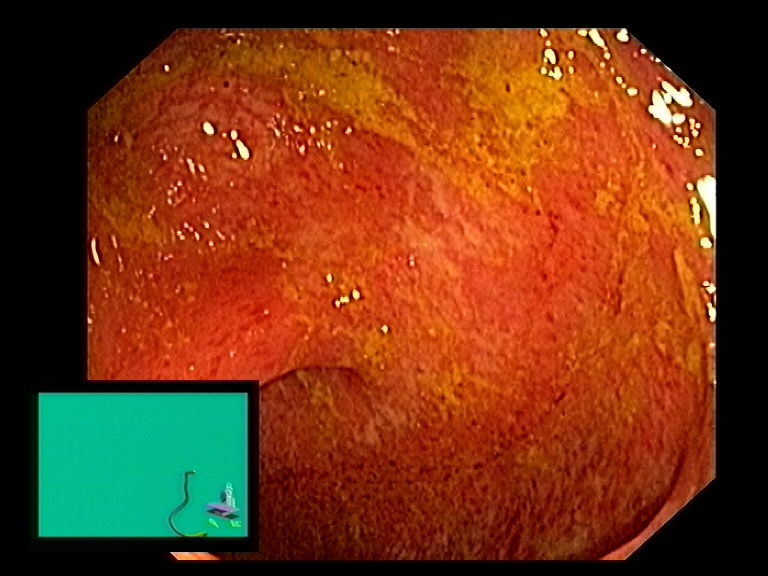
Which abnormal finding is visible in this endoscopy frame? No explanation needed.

mucosal inflammation of the large bowel